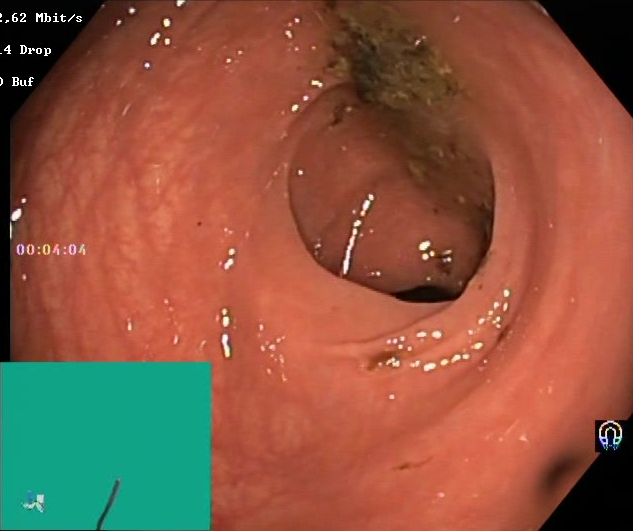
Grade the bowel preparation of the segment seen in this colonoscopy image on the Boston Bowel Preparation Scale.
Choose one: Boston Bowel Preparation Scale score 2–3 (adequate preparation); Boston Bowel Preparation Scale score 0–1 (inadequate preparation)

Boston Bowel Preparation Scale score 0–1 (inadequate preparation)